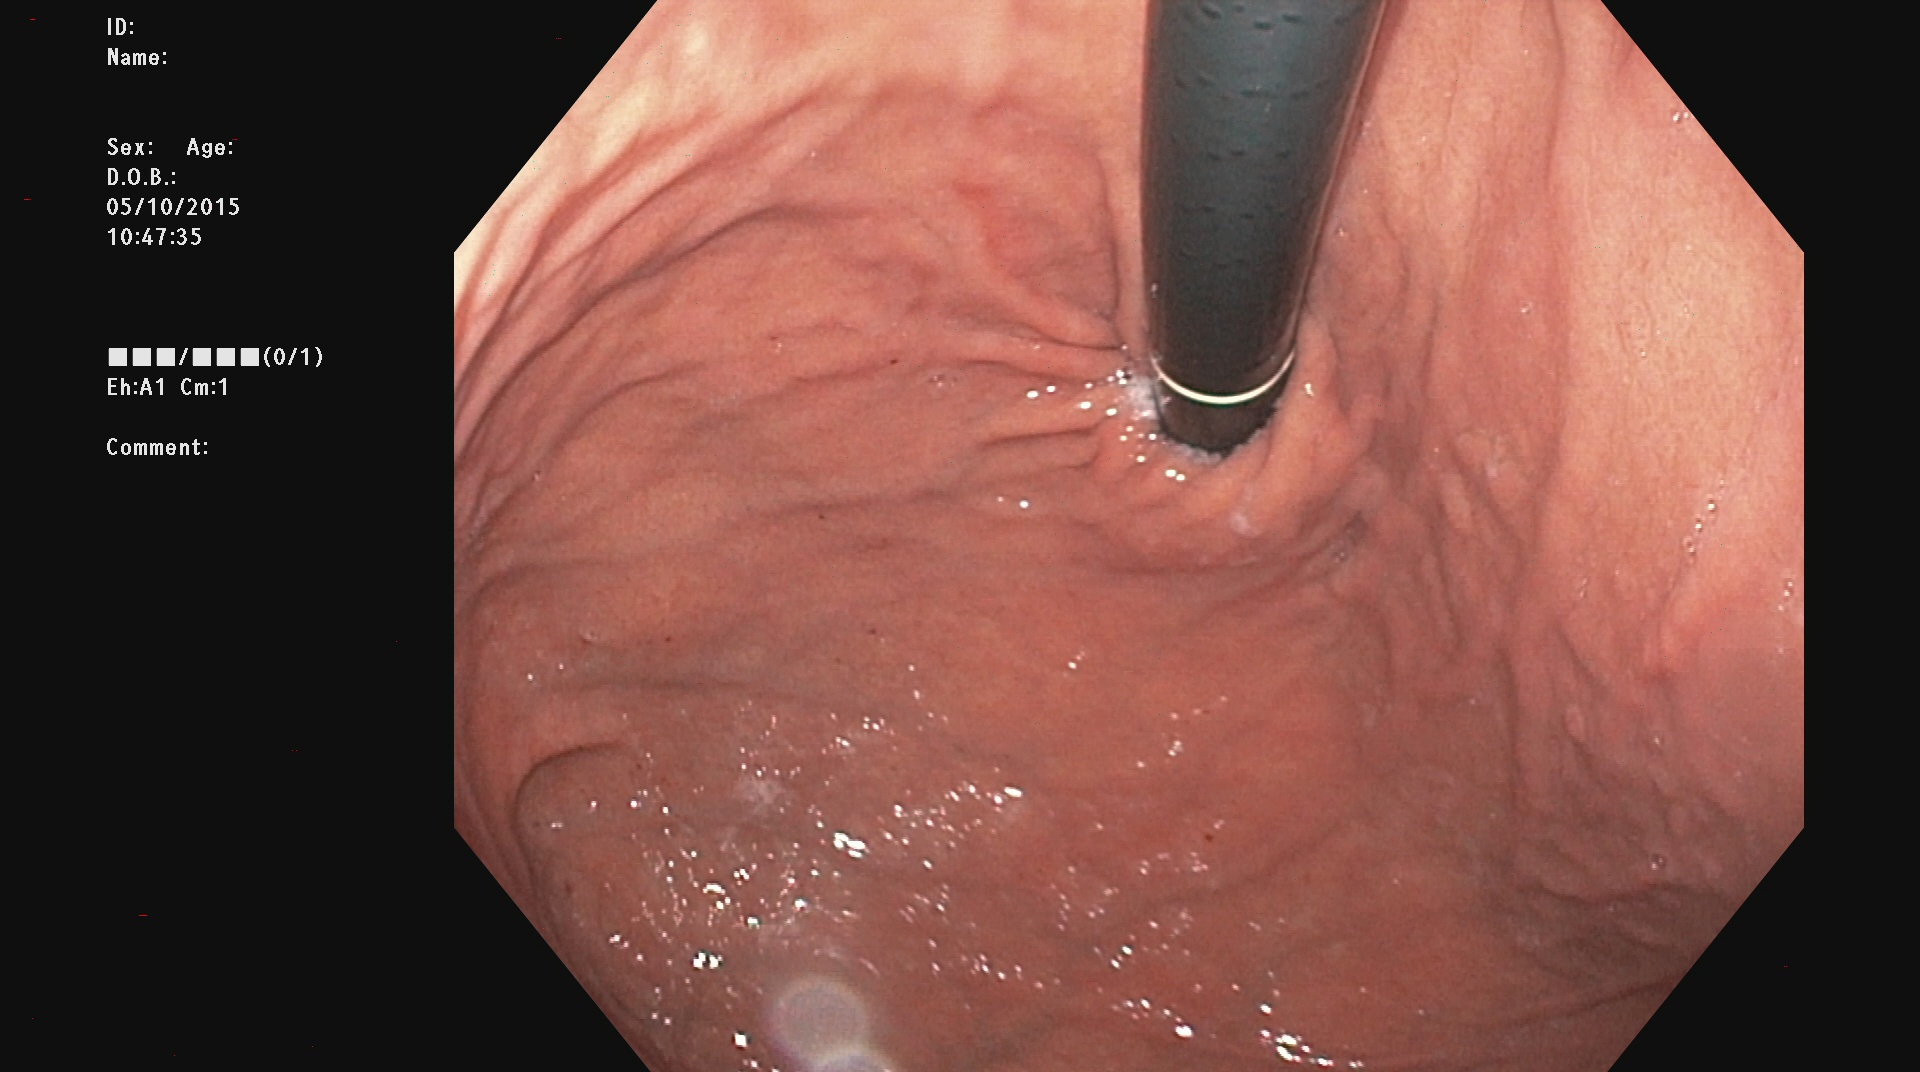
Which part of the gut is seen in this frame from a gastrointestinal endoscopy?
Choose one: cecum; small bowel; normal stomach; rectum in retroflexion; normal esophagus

normal stomach